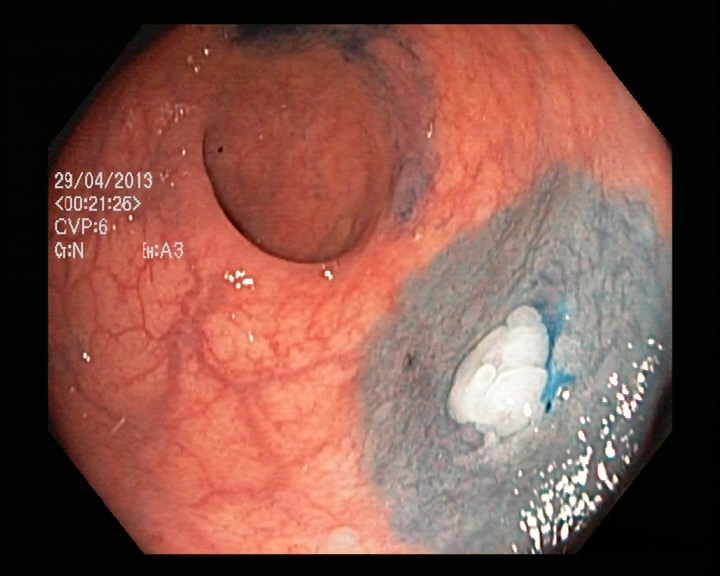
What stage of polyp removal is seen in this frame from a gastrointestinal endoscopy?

dyed and lifted polyp (pre-resection)